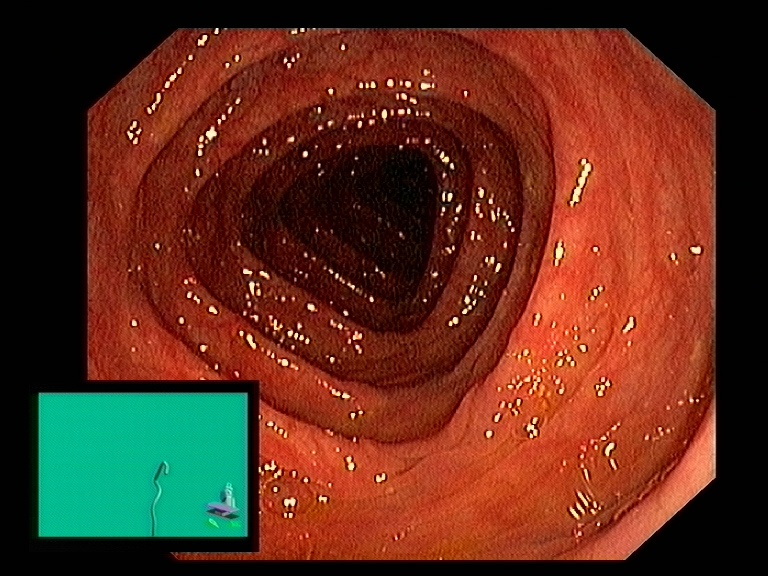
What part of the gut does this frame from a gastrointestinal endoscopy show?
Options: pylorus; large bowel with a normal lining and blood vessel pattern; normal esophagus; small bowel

large bowel with a normal lining and blood vessel pattern